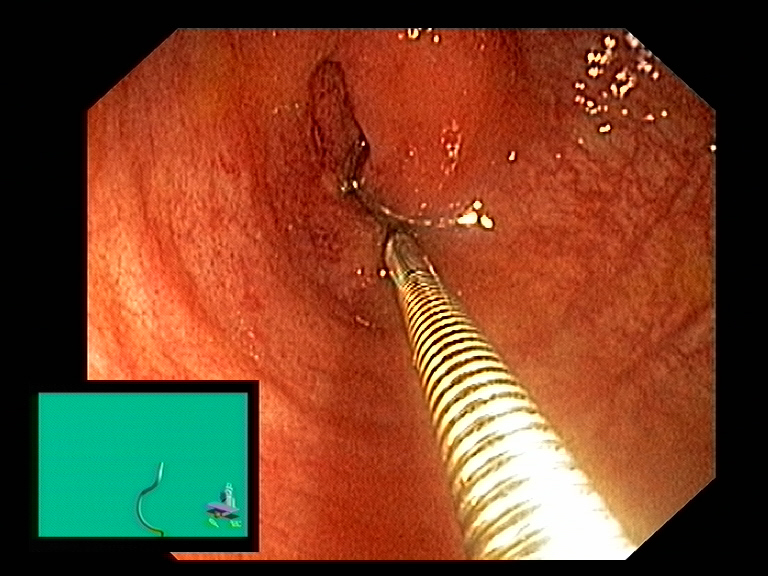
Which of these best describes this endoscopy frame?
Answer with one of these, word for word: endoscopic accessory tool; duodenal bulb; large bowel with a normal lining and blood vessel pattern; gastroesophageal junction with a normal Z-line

endoscopic accessory tool